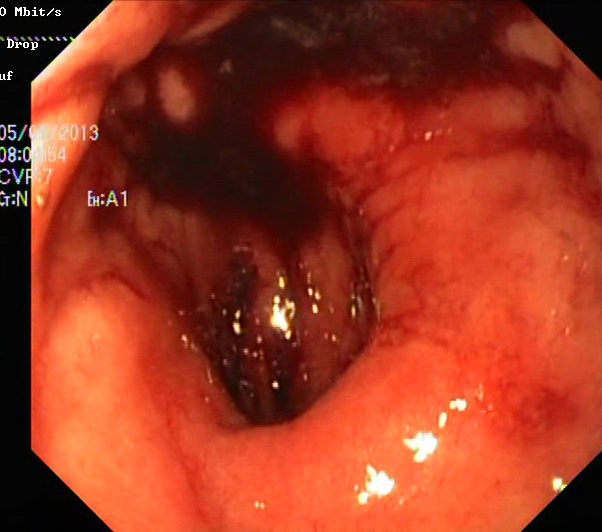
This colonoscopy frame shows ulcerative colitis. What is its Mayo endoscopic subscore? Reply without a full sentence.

ulcerative colitis, Mayo endoscopic subscore 3